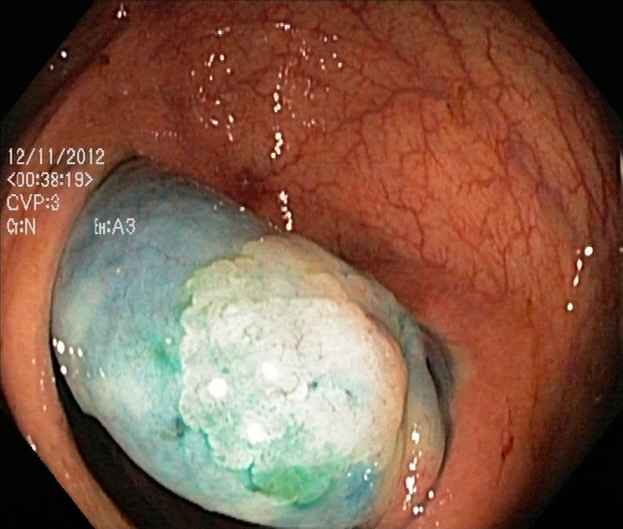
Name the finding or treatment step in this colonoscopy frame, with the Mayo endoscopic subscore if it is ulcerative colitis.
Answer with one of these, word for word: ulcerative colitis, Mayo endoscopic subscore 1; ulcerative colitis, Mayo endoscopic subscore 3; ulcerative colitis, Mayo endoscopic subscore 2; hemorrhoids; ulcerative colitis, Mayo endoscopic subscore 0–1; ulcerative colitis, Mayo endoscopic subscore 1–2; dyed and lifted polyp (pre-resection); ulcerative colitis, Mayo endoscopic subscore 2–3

dyed and lifted polyp (pre-resection)